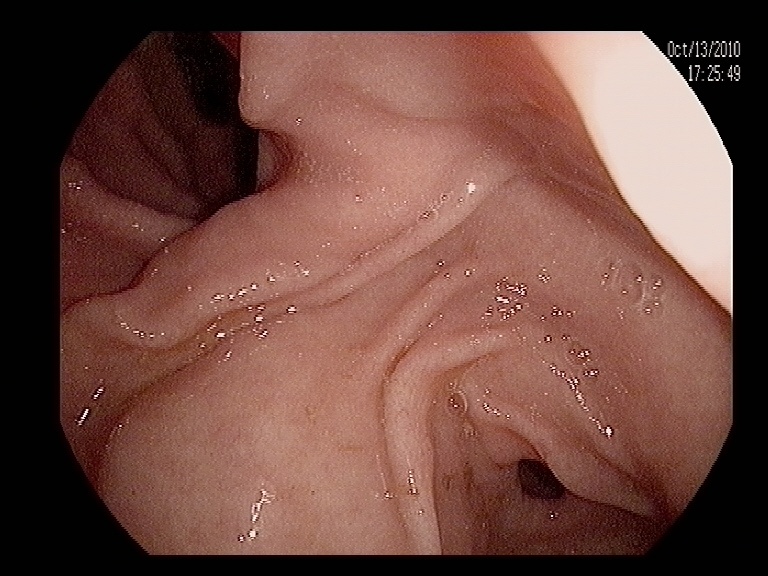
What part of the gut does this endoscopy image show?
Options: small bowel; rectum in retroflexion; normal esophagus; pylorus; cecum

pylorus